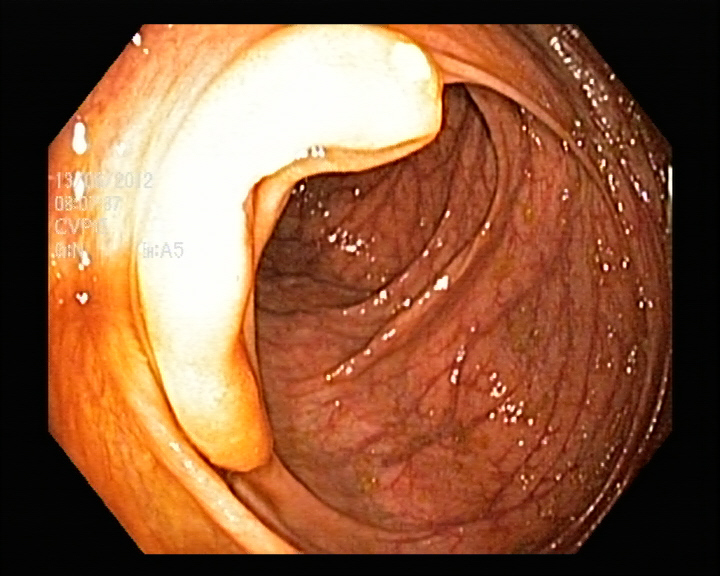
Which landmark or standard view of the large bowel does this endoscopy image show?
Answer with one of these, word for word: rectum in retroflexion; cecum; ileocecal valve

ileocecal valve